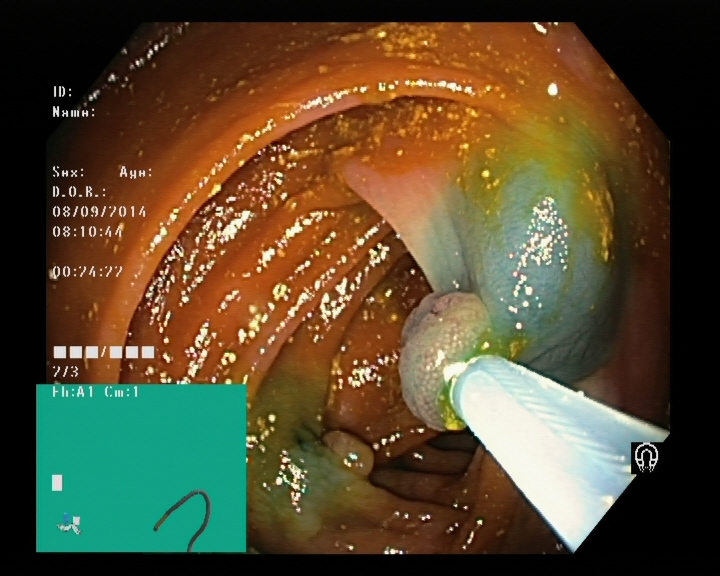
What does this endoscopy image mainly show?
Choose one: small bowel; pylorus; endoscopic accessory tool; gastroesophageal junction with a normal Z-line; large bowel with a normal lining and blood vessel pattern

endoscopic accessory tool